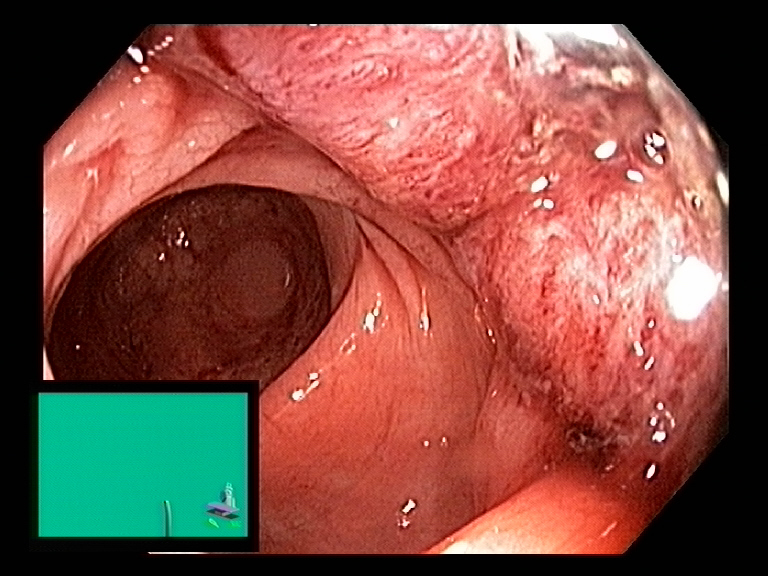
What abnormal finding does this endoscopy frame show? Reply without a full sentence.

colorectal cancer